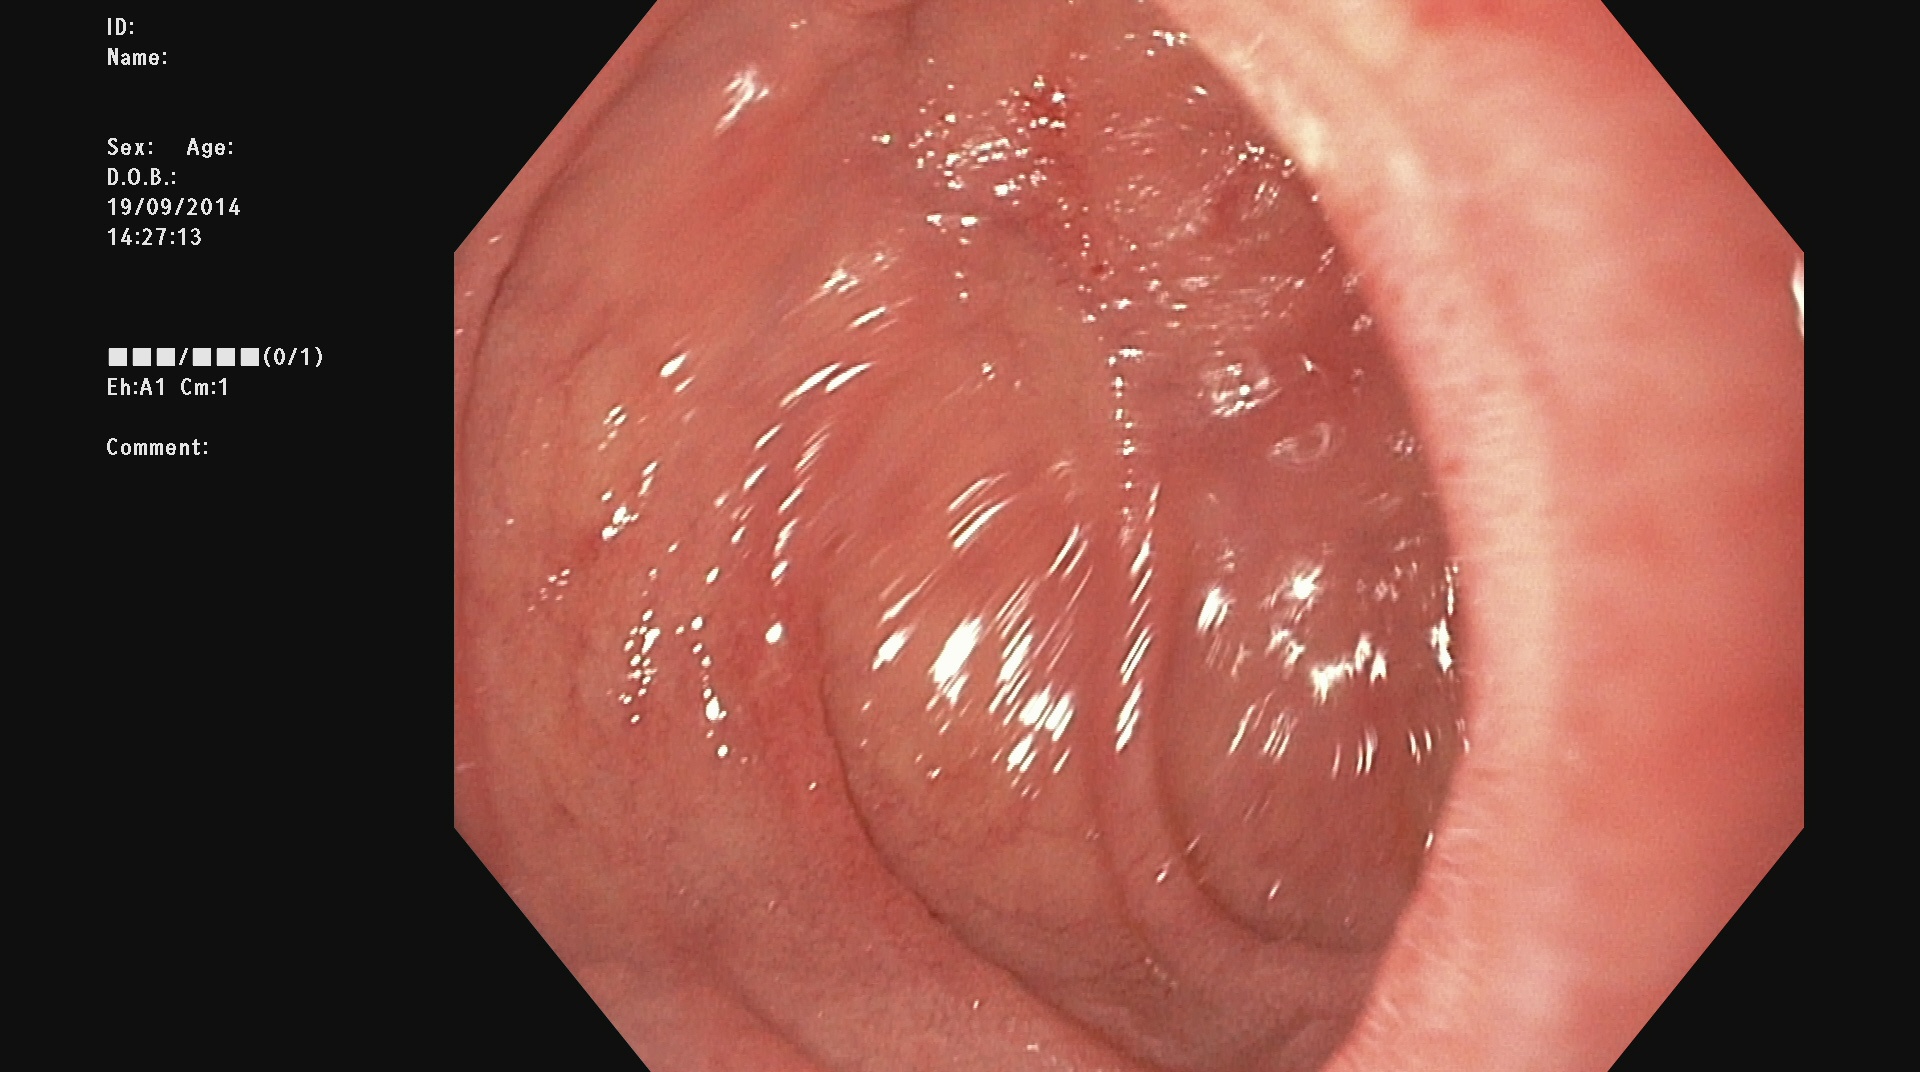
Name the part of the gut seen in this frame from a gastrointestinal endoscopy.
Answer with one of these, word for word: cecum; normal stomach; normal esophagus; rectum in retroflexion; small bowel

small bowel